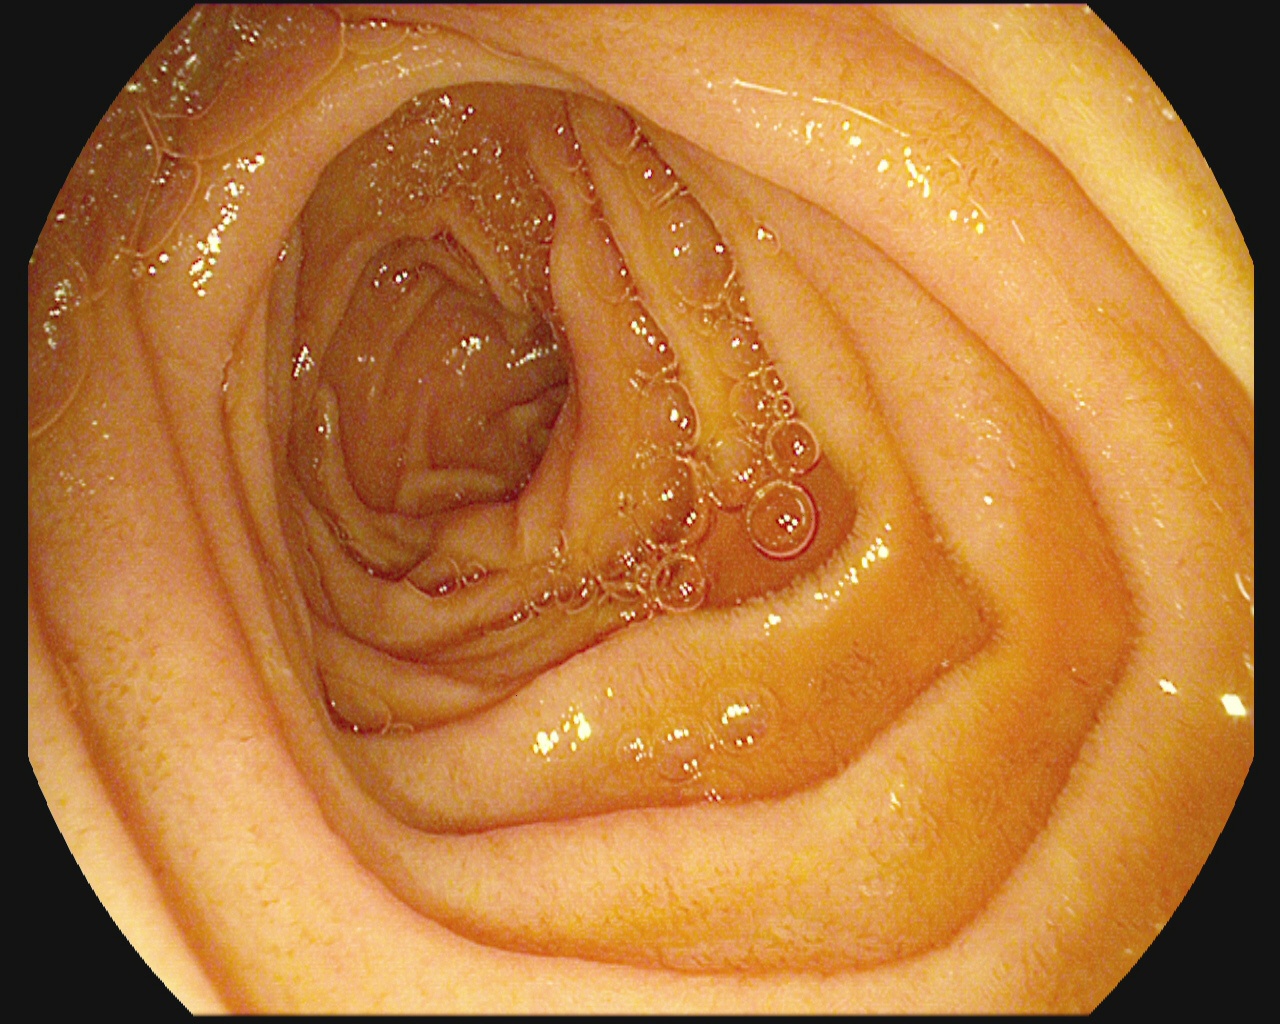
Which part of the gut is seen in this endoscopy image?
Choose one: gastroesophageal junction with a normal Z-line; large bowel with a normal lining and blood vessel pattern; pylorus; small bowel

small bowel